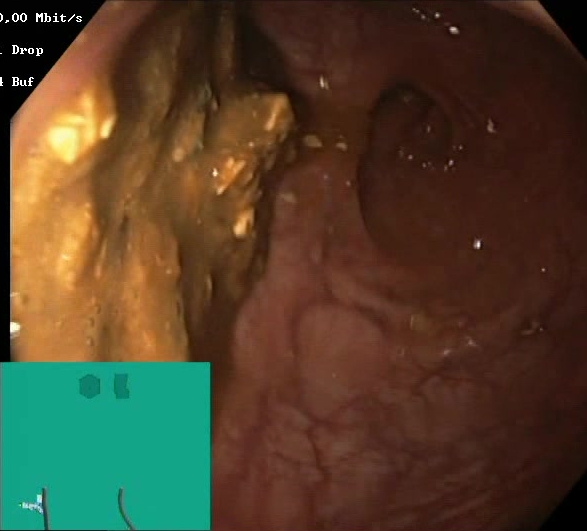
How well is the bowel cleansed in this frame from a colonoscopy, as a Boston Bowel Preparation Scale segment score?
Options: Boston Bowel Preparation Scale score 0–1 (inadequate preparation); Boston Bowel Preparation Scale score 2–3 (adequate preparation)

Boston Bowel Preparation Scale score 0–1 (inadequate preparation)